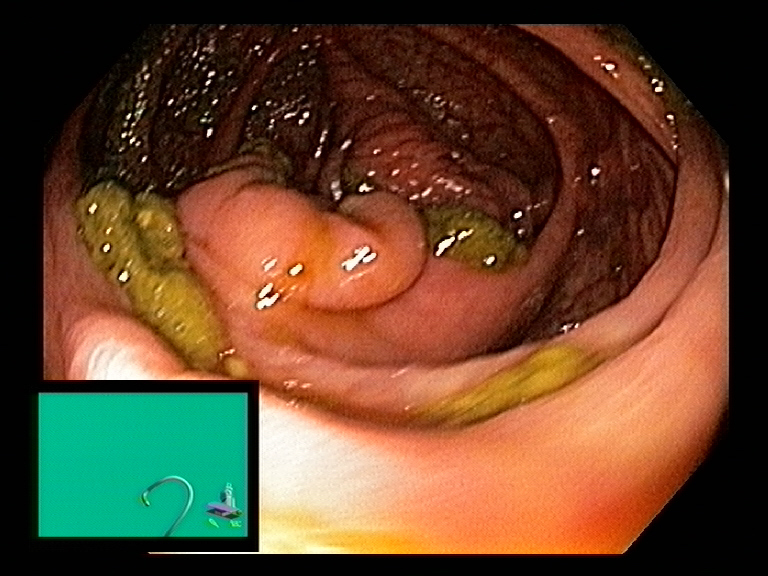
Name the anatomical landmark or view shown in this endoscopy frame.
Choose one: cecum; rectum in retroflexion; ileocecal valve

ileocecal valve